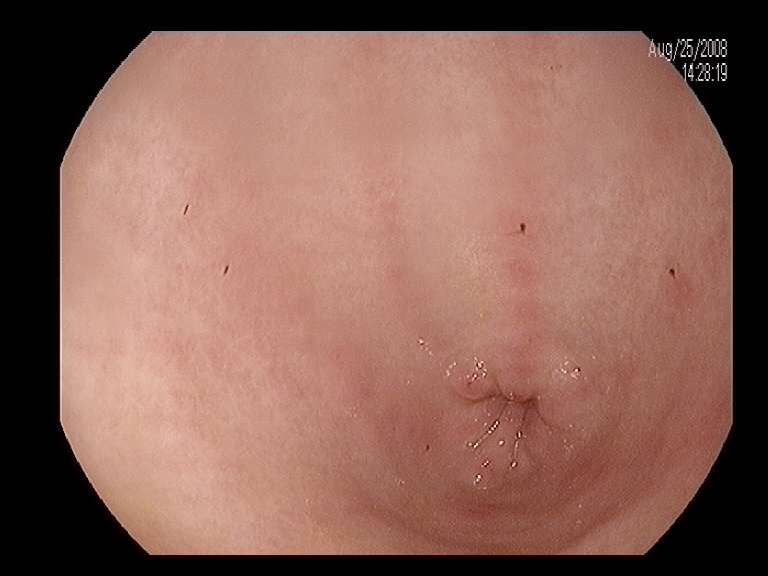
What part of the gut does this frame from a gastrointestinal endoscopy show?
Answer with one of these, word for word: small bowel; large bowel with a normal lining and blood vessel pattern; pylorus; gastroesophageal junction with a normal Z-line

pylorus